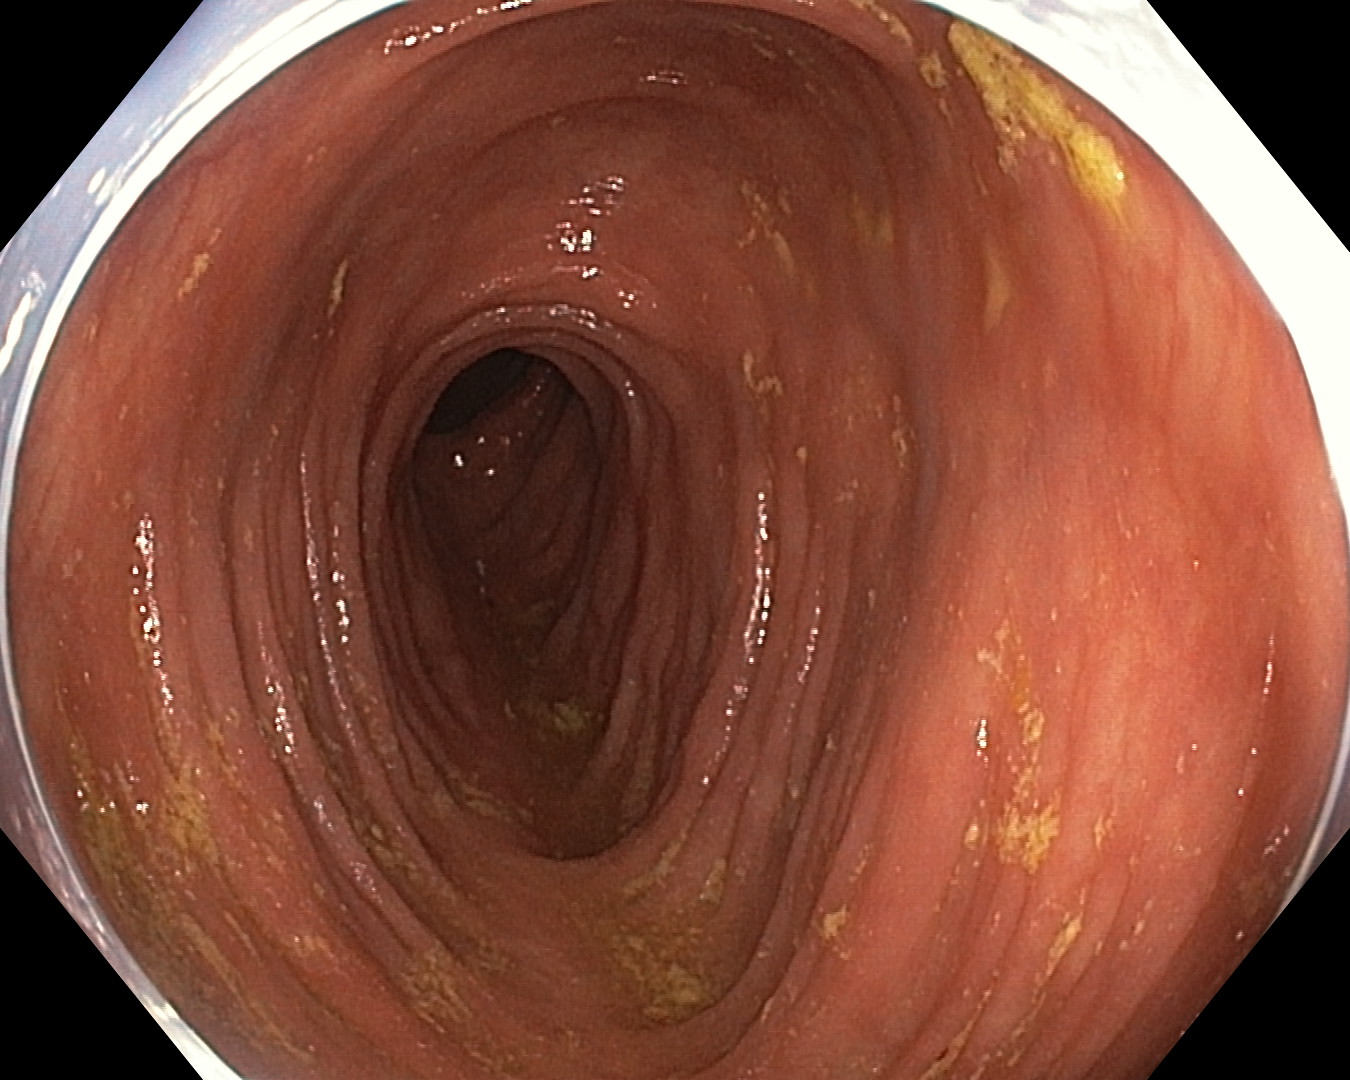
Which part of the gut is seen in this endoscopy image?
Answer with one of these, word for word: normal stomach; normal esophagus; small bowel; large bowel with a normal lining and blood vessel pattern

large bowel with a normal lining and blood vessel pattern